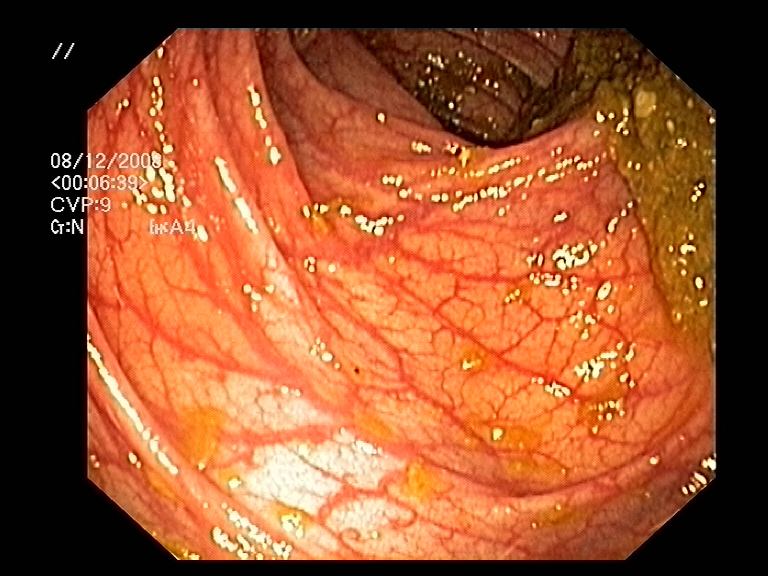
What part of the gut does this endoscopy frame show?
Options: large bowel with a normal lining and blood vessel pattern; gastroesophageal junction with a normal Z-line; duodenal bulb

large bowel with a normal lining and blood vessel pattern